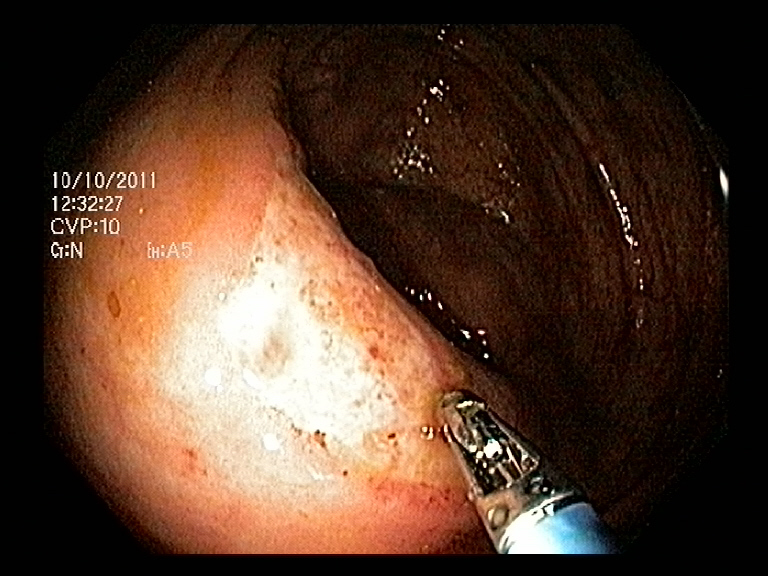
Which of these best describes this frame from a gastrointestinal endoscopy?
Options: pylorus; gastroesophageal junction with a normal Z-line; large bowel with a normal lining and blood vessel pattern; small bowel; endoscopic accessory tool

endoscopic accessory tool